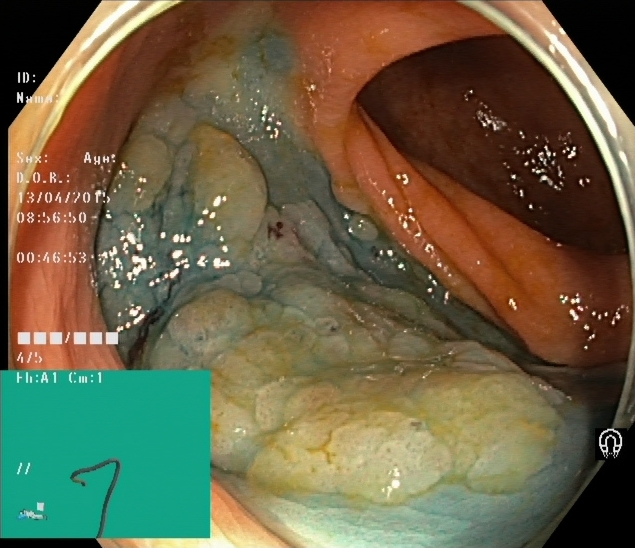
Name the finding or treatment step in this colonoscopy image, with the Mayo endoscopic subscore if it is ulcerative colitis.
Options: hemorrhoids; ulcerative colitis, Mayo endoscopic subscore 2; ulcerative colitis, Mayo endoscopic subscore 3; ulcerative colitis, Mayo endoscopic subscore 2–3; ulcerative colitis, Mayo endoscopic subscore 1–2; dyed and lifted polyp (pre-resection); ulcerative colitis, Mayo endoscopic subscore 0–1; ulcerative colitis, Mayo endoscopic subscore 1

dyed and lifted polyp (pre-resection)